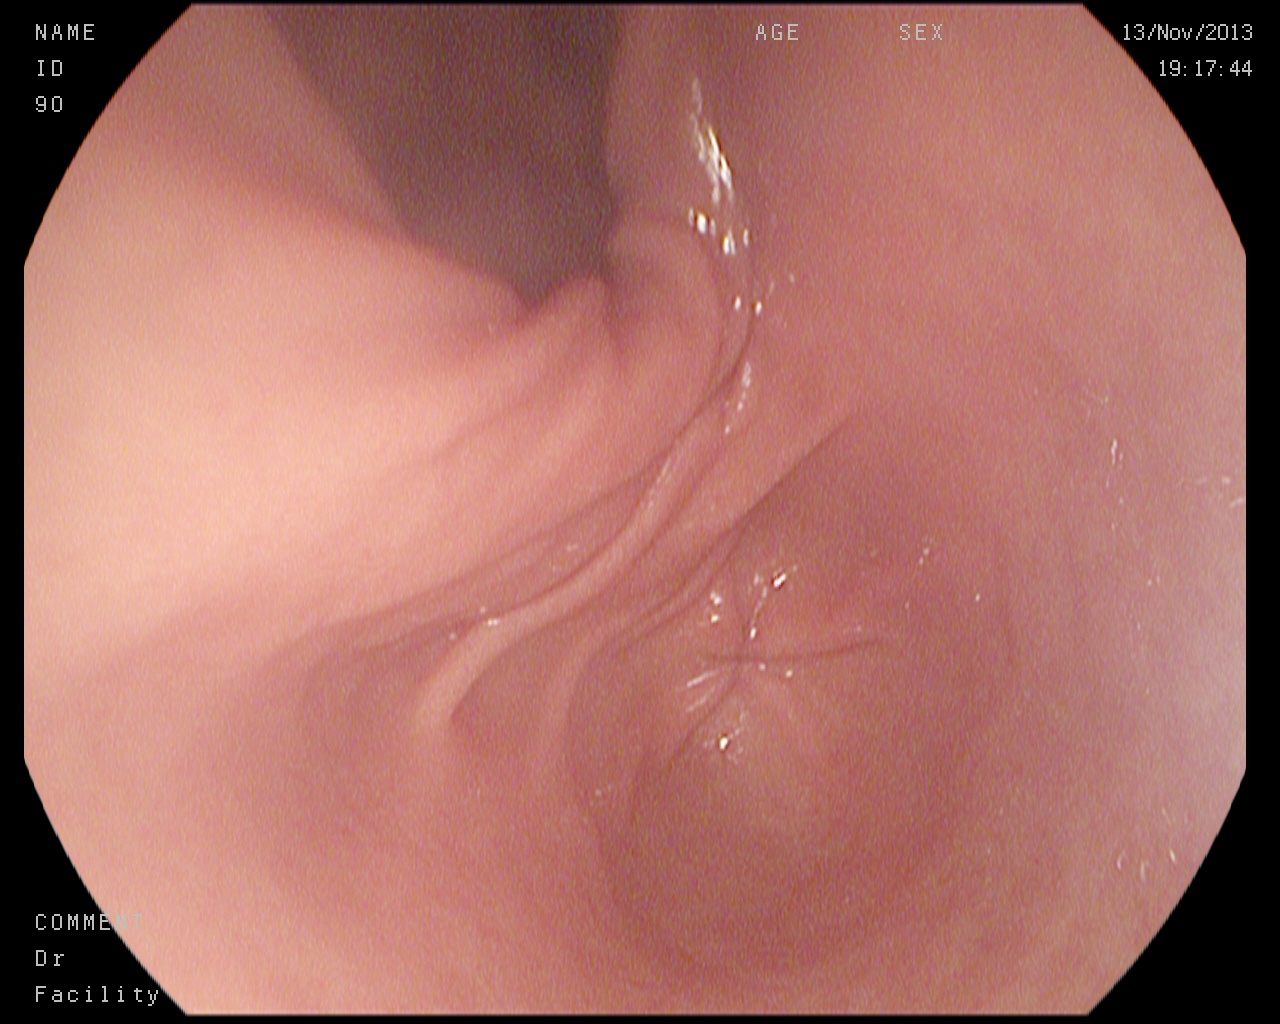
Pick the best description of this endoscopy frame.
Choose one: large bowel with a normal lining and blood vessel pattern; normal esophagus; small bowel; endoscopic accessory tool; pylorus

pylorus